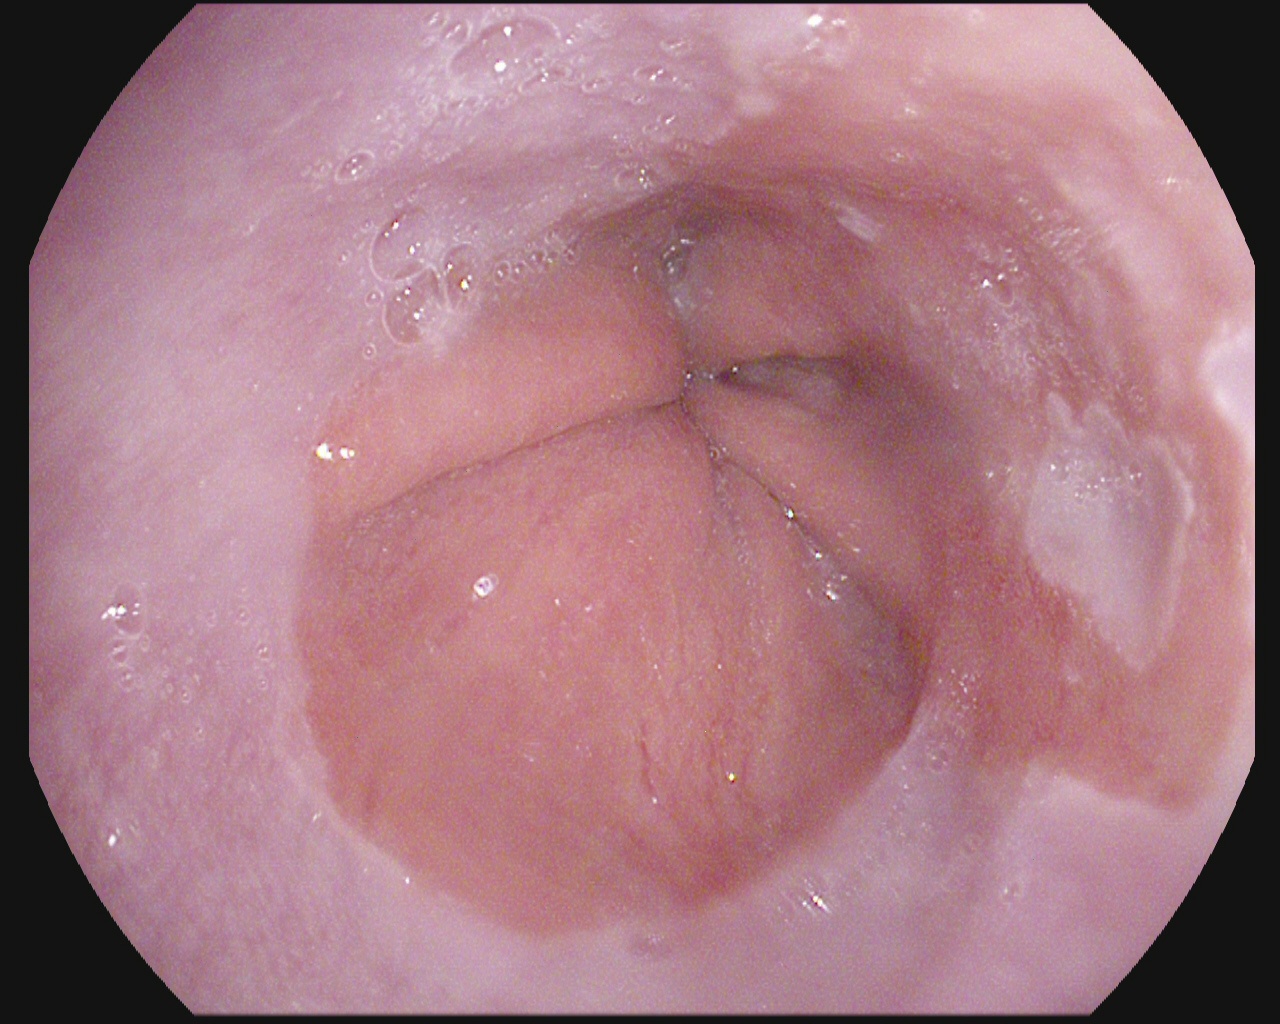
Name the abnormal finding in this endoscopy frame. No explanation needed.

Barrett's esophagus